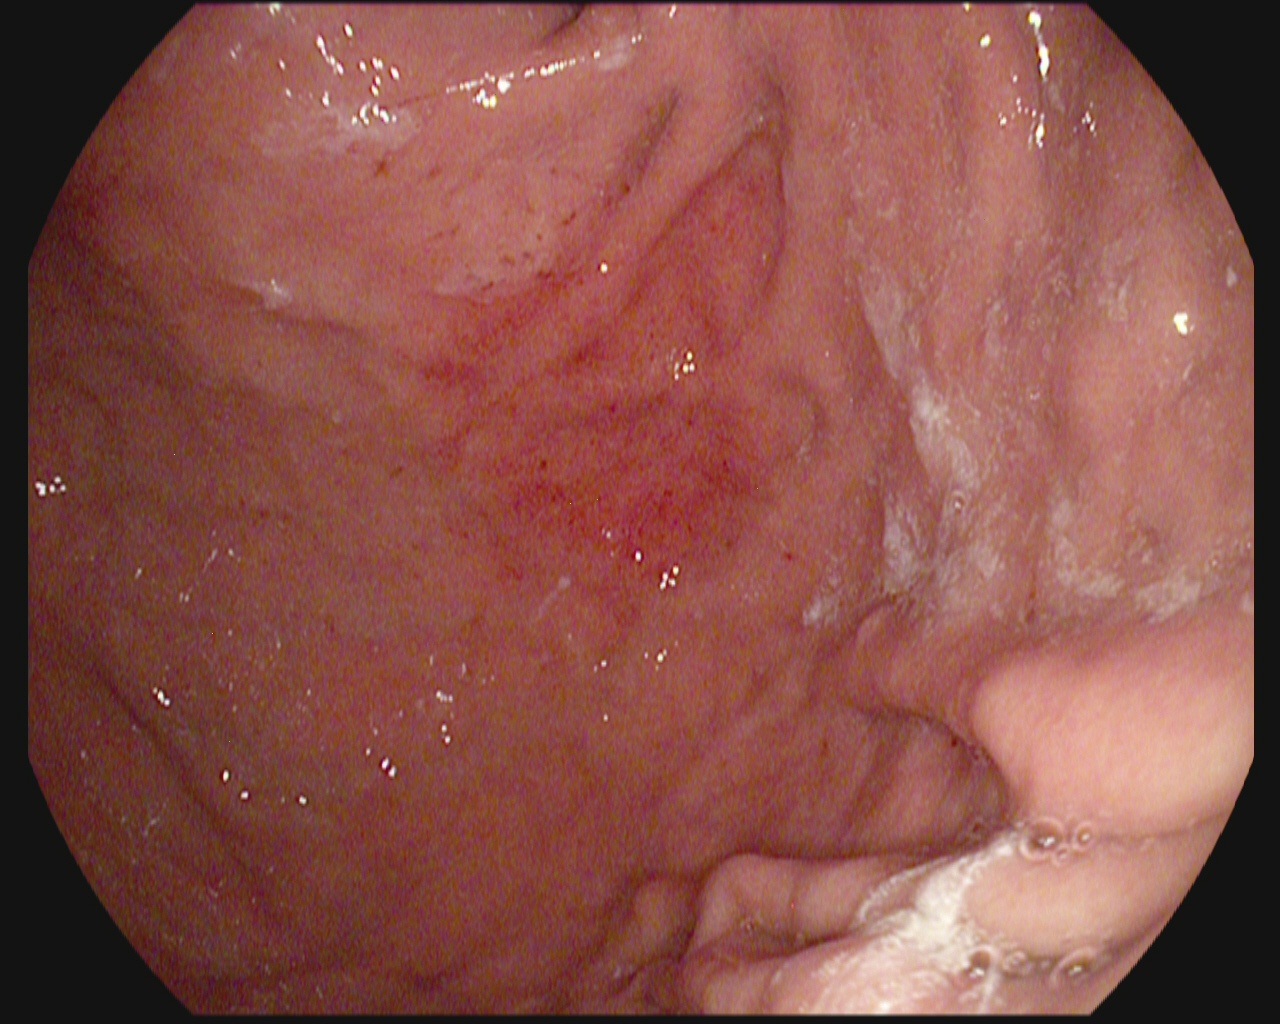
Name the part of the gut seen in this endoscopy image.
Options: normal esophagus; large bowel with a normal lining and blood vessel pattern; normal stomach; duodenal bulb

normal stomach